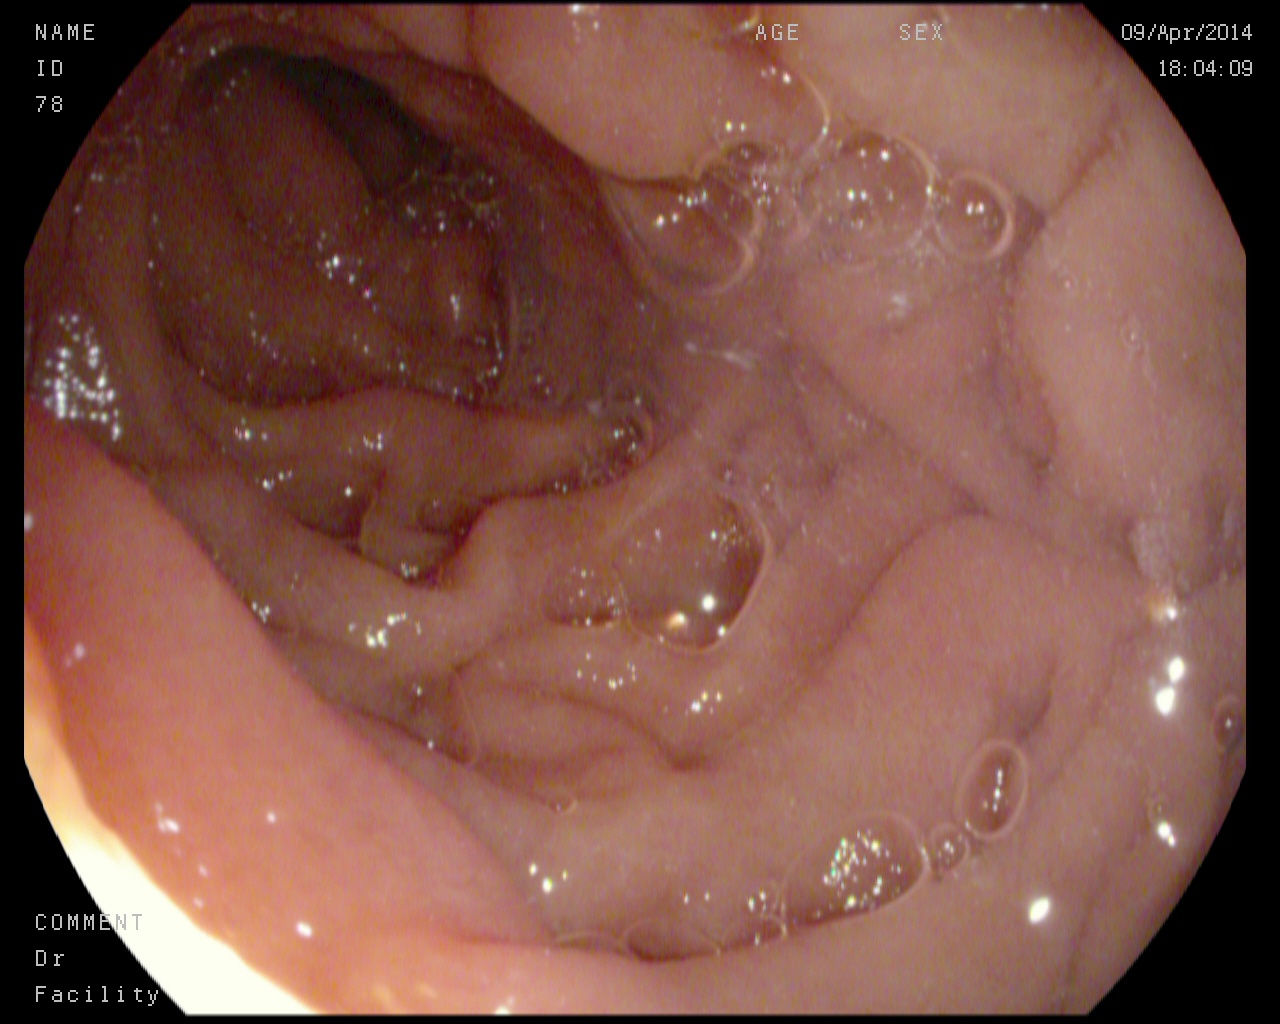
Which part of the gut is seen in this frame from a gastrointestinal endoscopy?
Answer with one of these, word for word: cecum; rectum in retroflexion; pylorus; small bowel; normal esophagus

small bowel